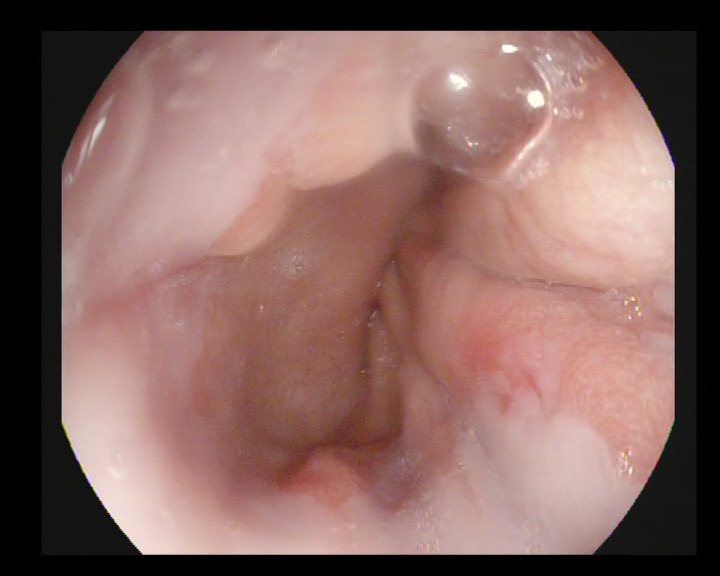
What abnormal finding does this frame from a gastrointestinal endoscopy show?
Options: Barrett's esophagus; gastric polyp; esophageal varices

Barrett's esophagus